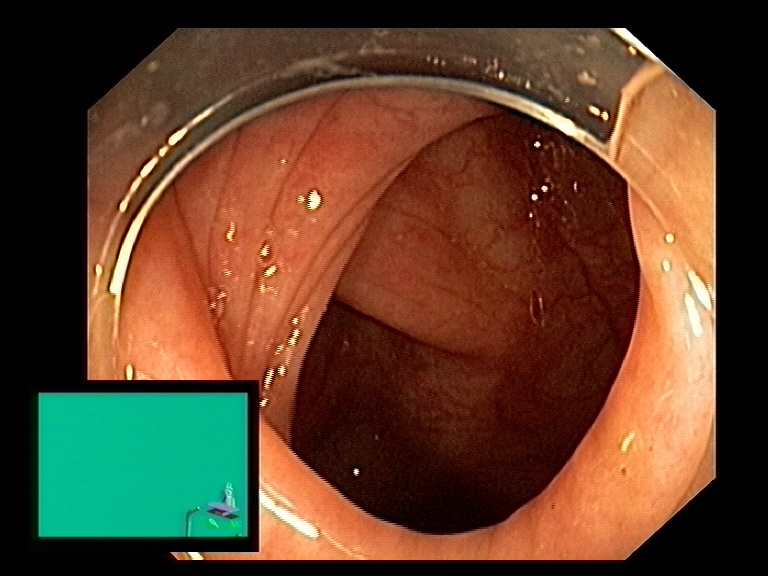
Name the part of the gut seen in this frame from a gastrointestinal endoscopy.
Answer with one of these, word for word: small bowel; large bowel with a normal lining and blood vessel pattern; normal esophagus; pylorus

large bowel with a normal lining and blood vessel pattern